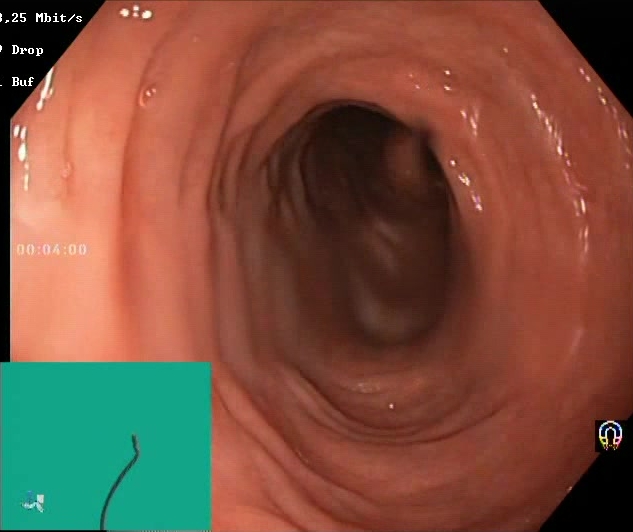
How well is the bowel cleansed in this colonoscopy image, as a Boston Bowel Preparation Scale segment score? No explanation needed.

Boston Bowel Preparation Scale score 2–3 (adequate preparation)